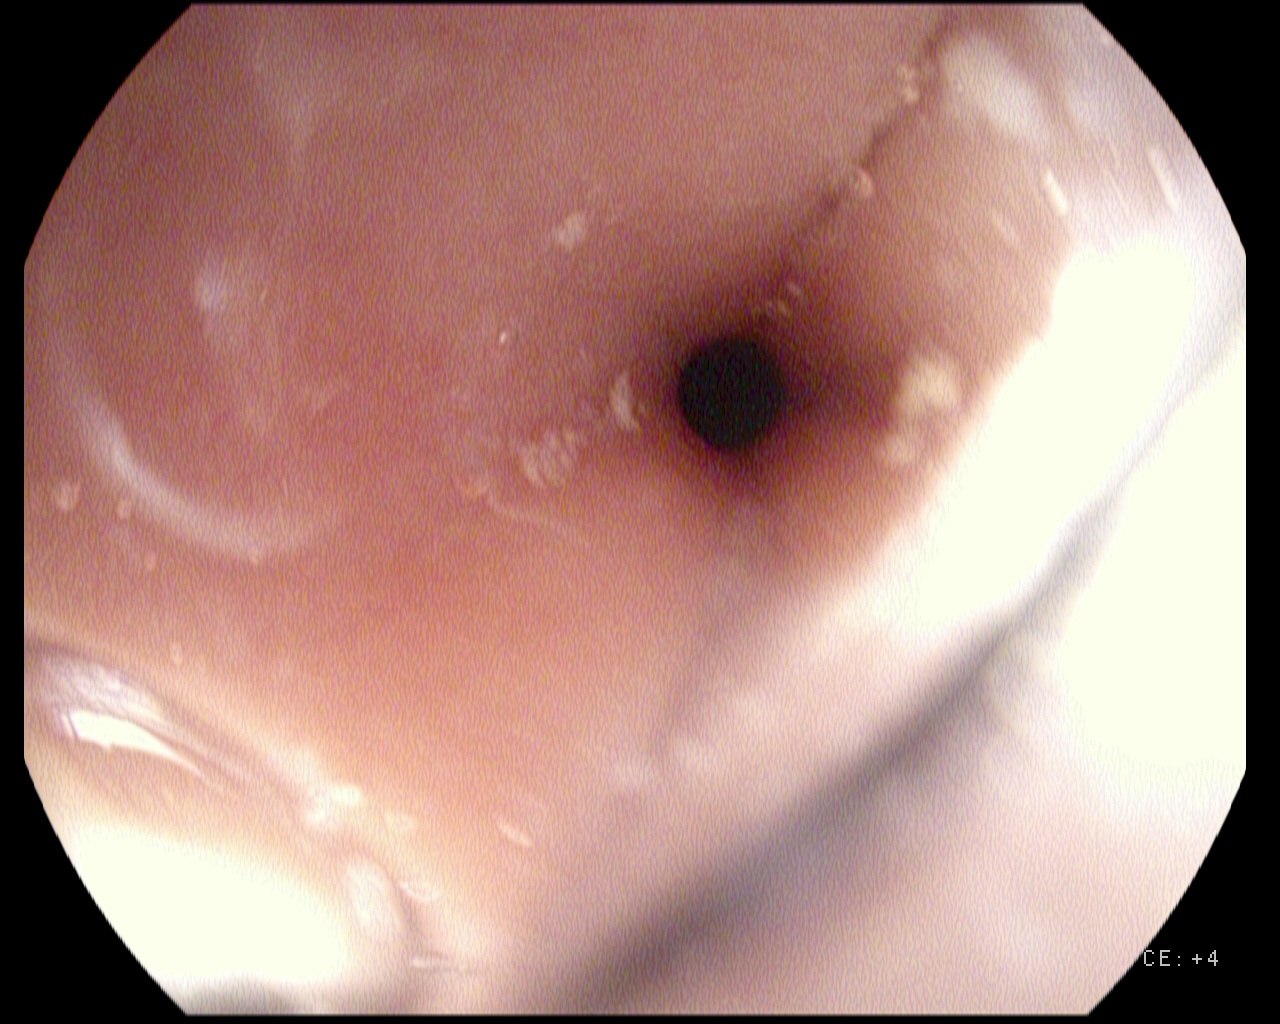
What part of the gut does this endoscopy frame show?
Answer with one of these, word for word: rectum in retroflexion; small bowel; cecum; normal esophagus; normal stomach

normal stomach